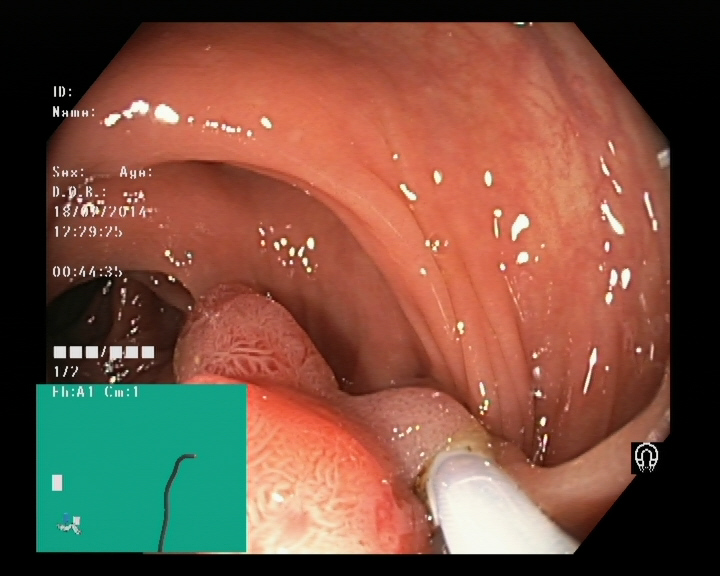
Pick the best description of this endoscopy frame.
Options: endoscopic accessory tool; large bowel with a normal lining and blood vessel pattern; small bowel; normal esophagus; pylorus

endoscopic accessory tool